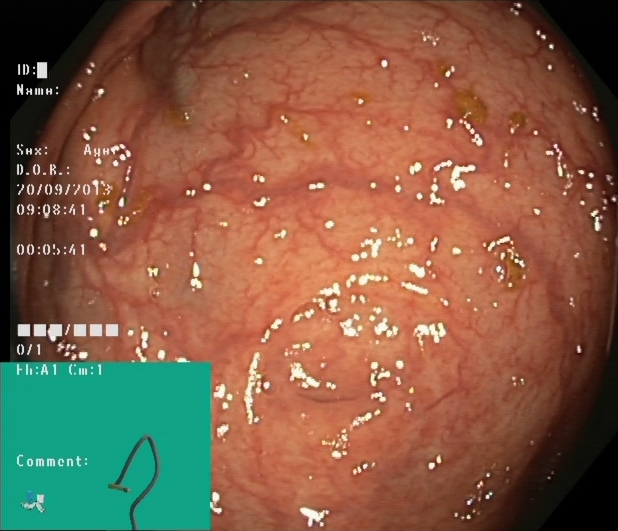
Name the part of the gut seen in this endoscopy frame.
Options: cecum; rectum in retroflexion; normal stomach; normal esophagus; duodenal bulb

cecum